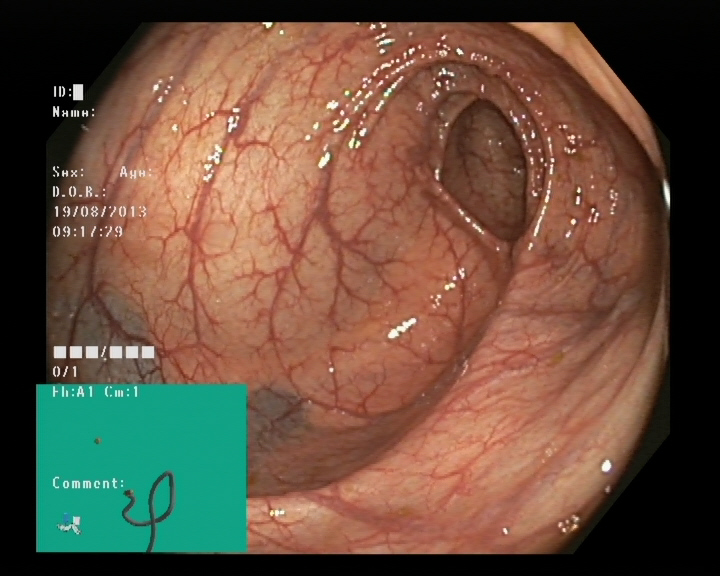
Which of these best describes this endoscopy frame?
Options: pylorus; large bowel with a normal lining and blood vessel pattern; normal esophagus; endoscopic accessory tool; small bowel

large bowel with a normal lining and blood vessel pattern